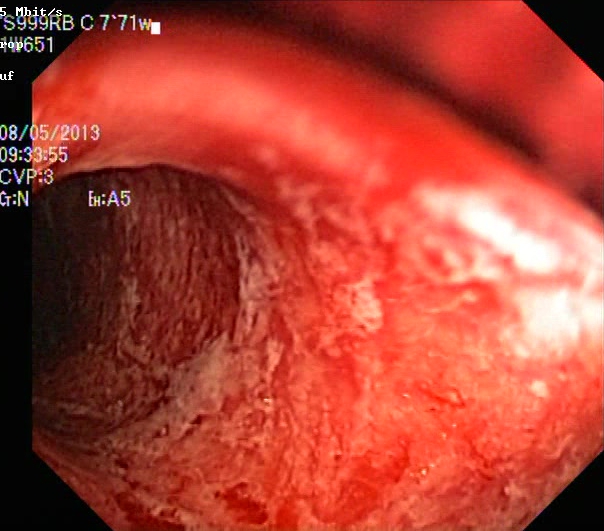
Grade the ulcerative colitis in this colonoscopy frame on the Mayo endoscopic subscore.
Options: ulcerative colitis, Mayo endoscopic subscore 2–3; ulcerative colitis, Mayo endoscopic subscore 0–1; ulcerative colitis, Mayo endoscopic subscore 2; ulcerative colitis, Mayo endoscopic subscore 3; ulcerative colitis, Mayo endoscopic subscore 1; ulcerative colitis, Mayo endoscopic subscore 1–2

ulcerative colitis, Mayo endoscopic subscore 3